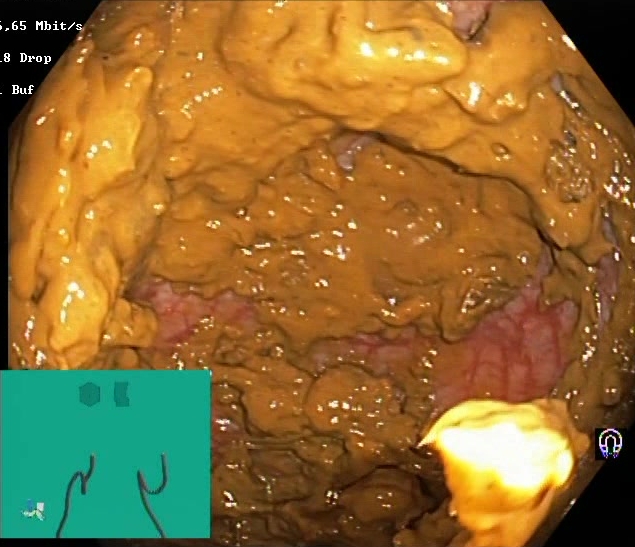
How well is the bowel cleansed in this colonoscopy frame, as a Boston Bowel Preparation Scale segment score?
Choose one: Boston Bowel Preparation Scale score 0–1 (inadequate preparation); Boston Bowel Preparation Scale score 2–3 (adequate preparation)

Boston Bowel Preparation Scale score 0–1 (inadequate preparation)